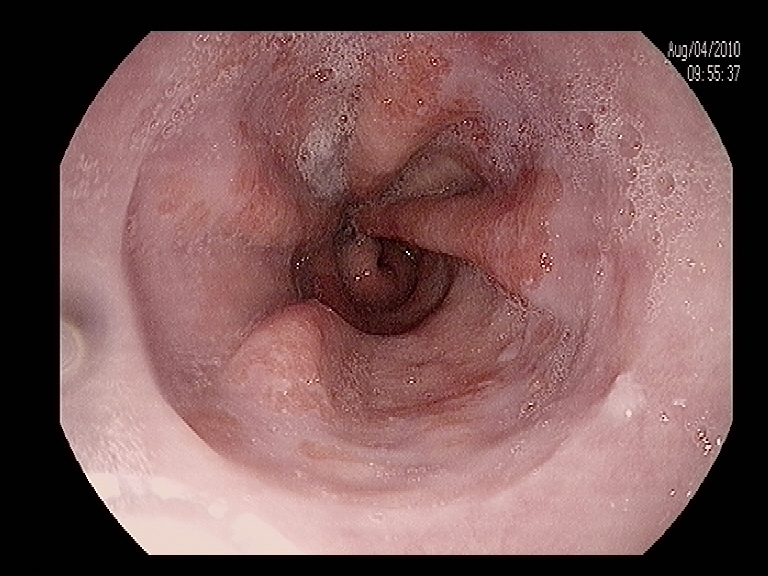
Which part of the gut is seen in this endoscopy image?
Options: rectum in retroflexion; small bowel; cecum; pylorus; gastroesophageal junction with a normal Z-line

gastroesophageal junction with a normal Z-line